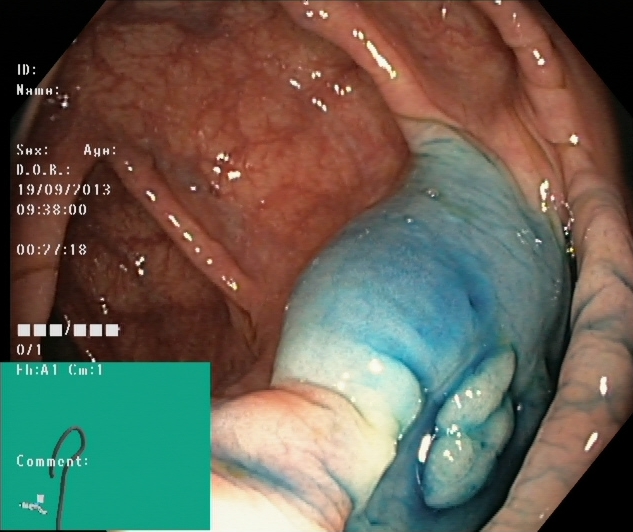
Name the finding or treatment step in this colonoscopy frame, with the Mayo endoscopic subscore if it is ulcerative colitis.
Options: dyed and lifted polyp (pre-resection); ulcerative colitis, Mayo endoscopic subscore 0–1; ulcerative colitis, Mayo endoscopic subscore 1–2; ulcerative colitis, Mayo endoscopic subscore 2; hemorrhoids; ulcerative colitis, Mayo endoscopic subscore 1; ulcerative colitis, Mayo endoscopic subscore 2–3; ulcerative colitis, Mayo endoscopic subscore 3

dyed and lifted polyp (pre-resection)